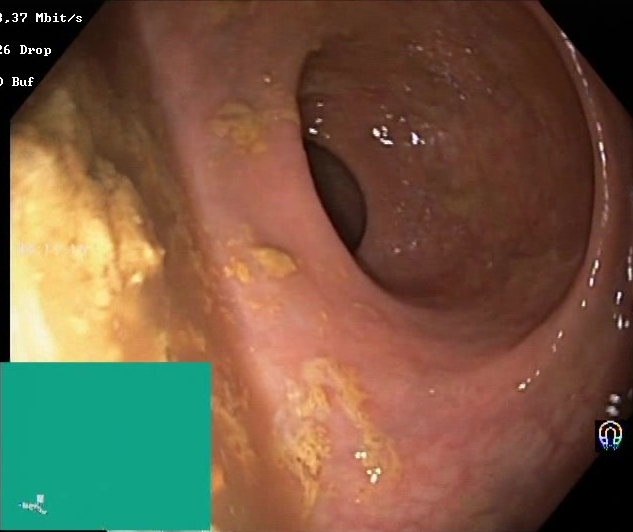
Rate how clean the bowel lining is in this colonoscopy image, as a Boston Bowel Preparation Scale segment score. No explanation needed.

Boston Bowel Preparation Scale score 0–1 (inadequate preparation)